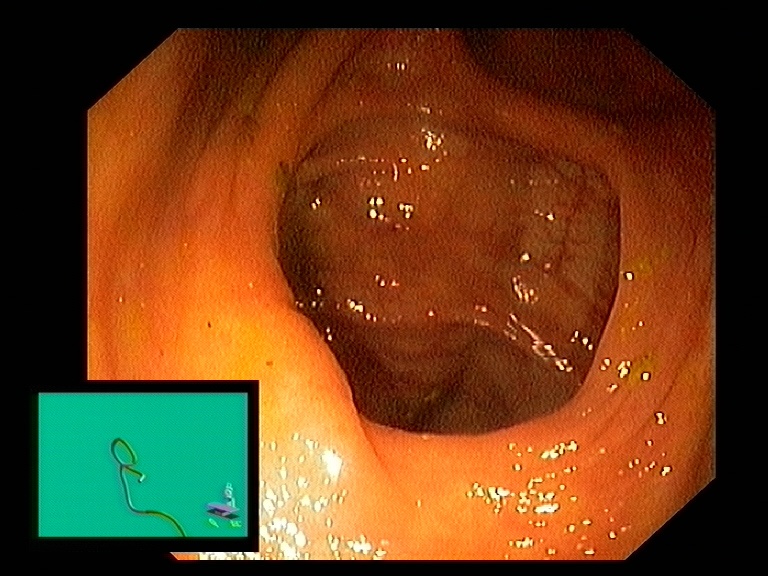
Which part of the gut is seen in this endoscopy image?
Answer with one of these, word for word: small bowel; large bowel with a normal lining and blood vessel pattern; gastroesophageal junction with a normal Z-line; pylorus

large bowel with a normal lining and blood vessel pattern